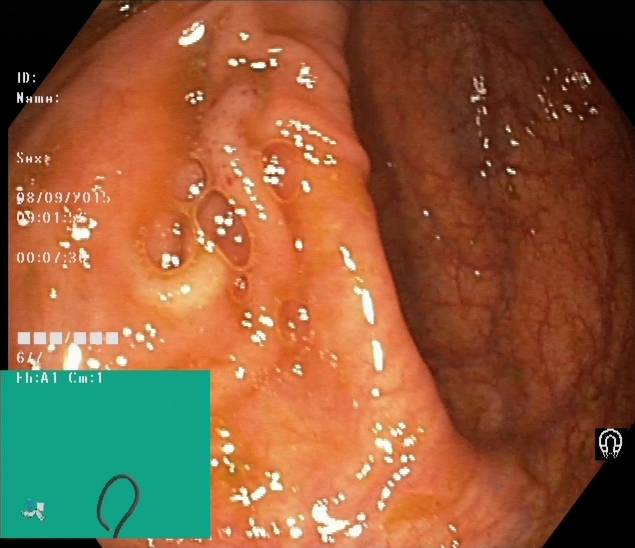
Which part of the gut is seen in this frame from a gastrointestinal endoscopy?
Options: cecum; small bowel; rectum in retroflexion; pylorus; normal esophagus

cecum